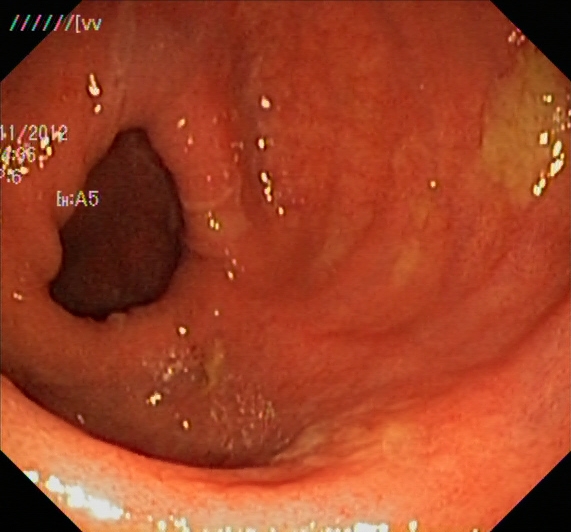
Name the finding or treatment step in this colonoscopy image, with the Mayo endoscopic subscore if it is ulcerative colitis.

ulcerative colitis, Mayo endoscopic subscore 1